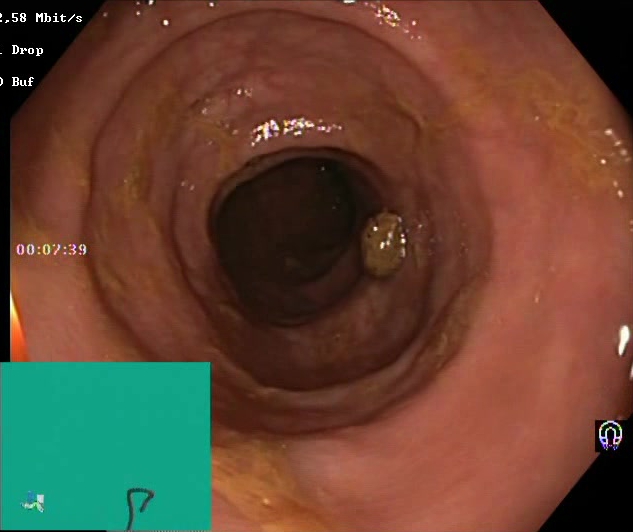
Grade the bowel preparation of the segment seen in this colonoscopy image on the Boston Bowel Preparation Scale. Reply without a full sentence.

Boston Bowel Preparation Scale score 2–3 (adequate preparation)